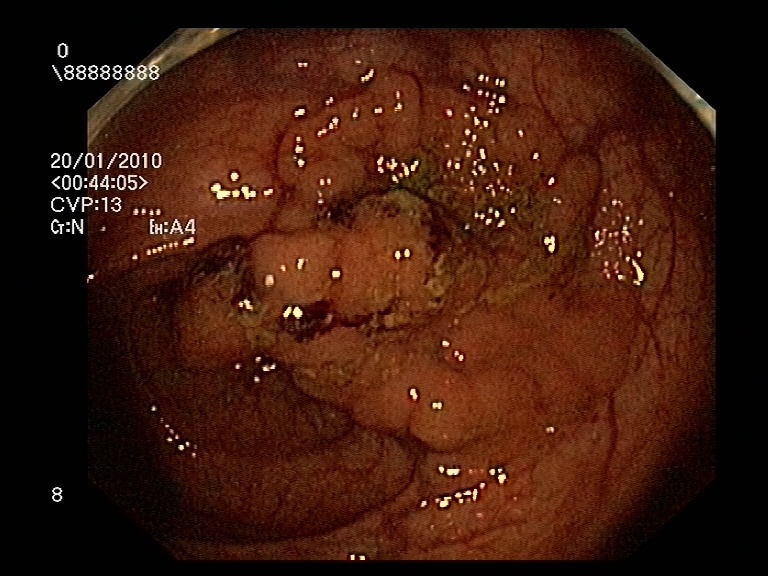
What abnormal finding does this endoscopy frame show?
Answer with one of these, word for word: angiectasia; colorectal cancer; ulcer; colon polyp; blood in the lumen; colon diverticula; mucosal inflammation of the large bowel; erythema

colorectal cancer